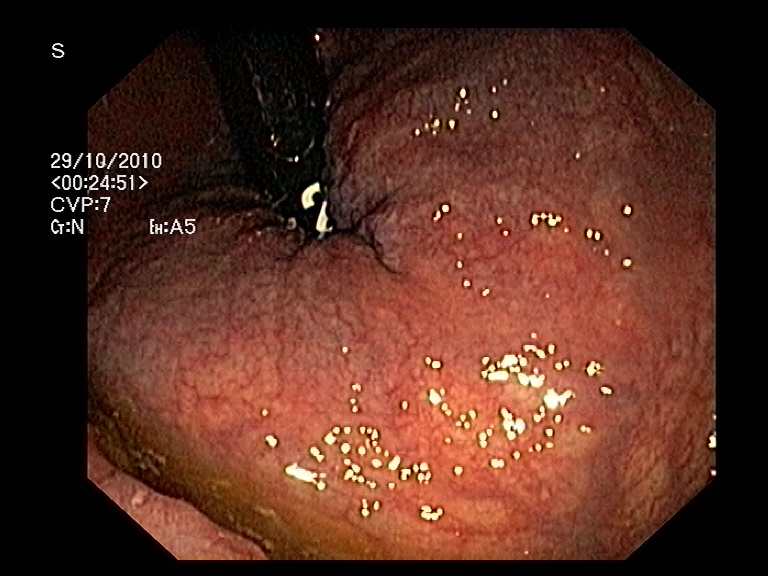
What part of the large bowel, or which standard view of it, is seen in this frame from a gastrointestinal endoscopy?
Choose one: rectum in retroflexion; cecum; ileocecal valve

rectum in retroflexion